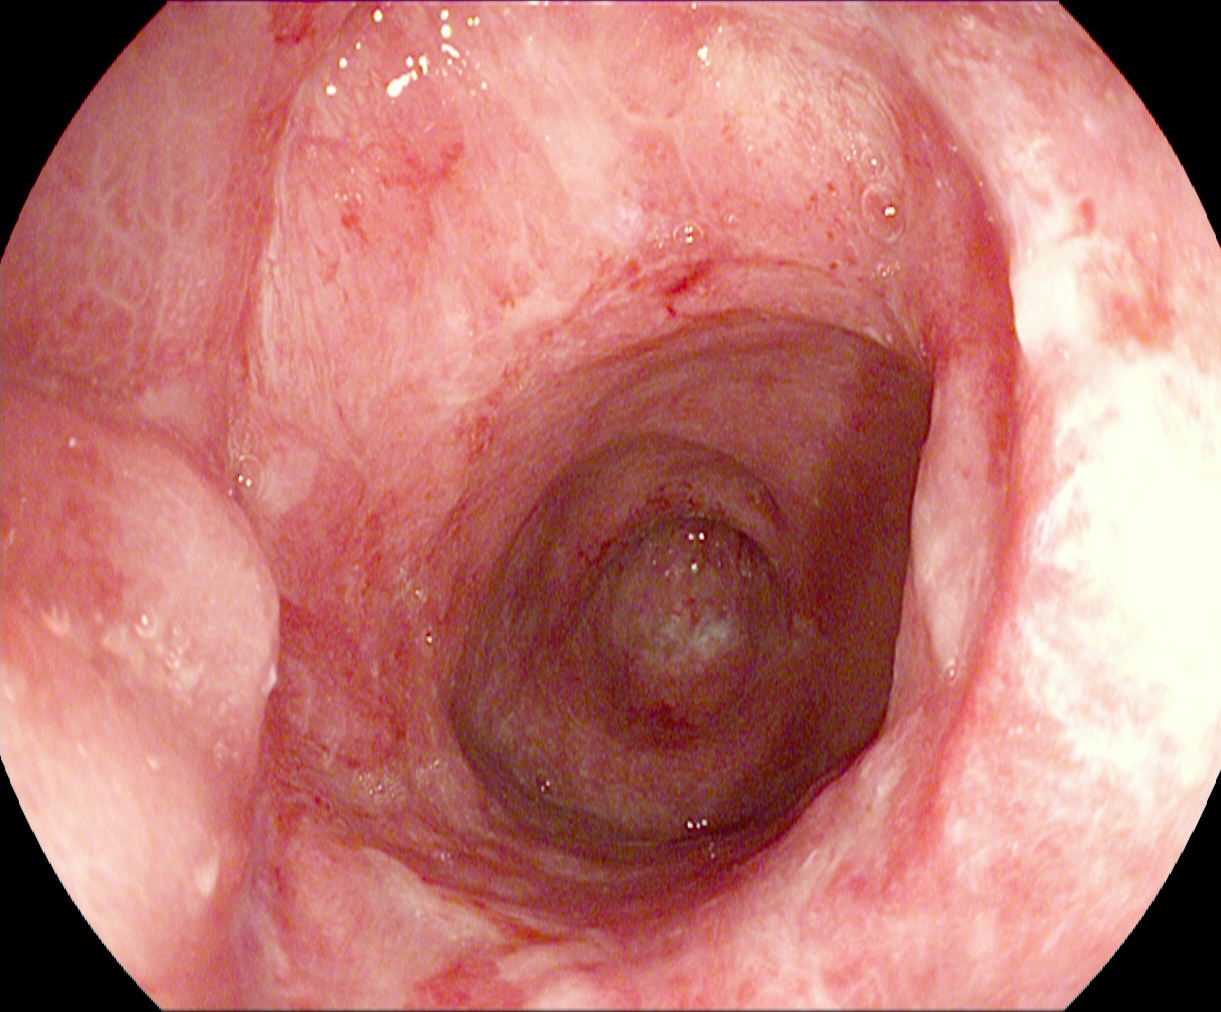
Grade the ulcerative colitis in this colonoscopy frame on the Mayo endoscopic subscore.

ulcerative colitis, Mayo endoscopic subscore 2